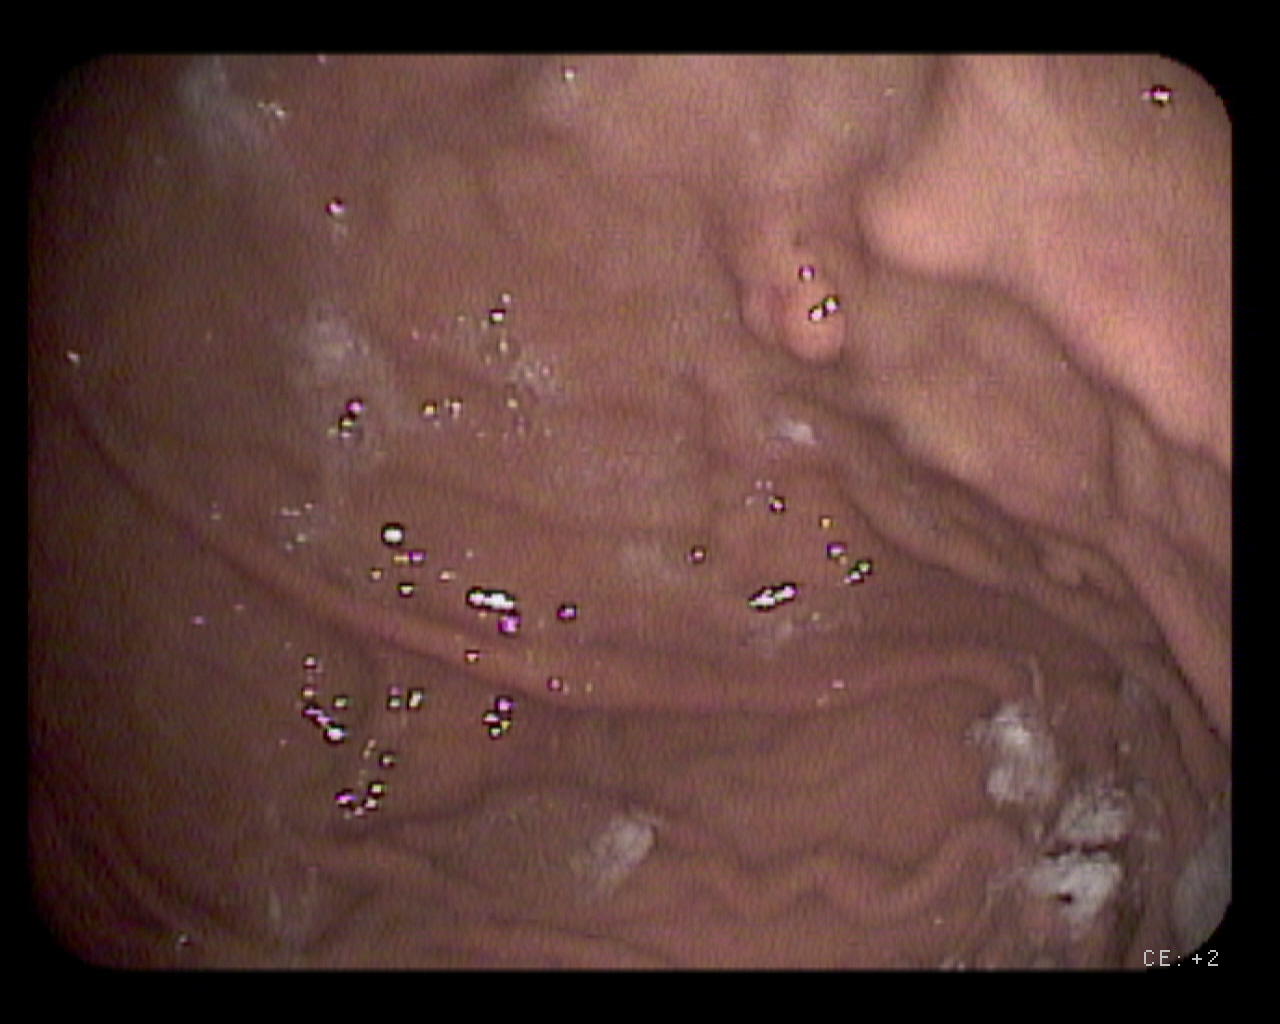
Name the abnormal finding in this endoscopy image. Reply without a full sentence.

gastric polyp